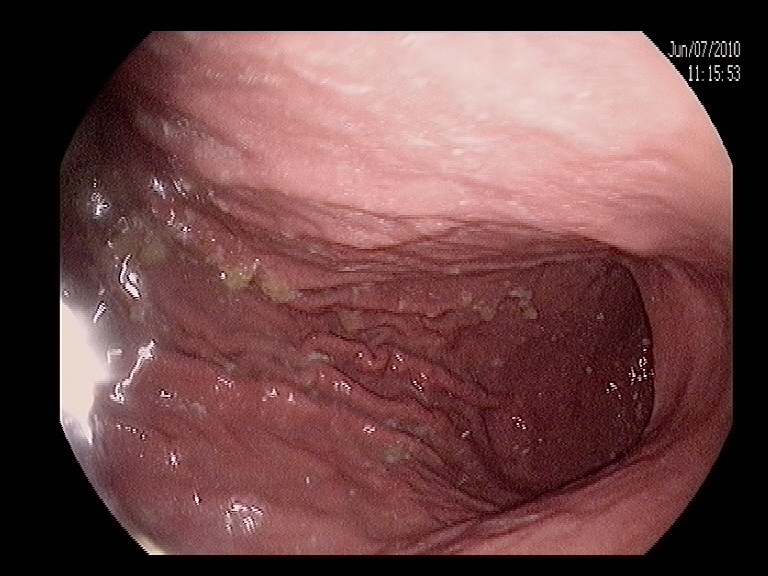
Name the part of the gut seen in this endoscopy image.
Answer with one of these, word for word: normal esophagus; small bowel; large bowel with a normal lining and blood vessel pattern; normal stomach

normal stomach